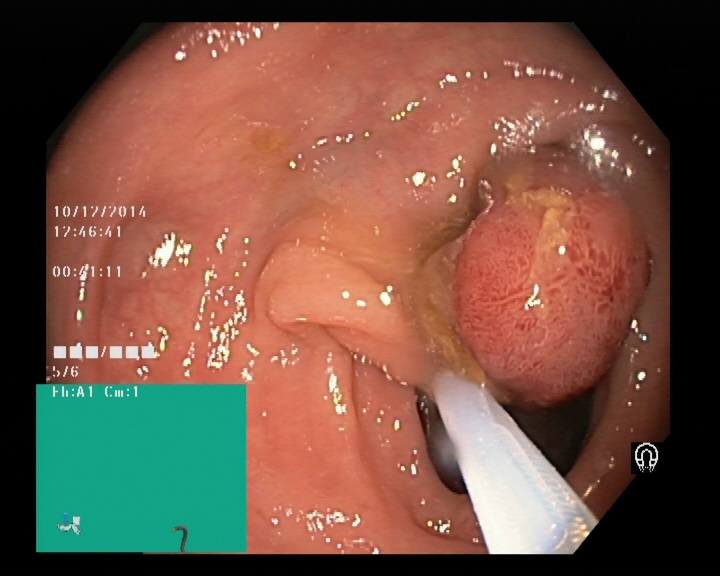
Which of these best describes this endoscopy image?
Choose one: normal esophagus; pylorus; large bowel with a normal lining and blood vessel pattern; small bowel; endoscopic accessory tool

endoscopic accessory tool